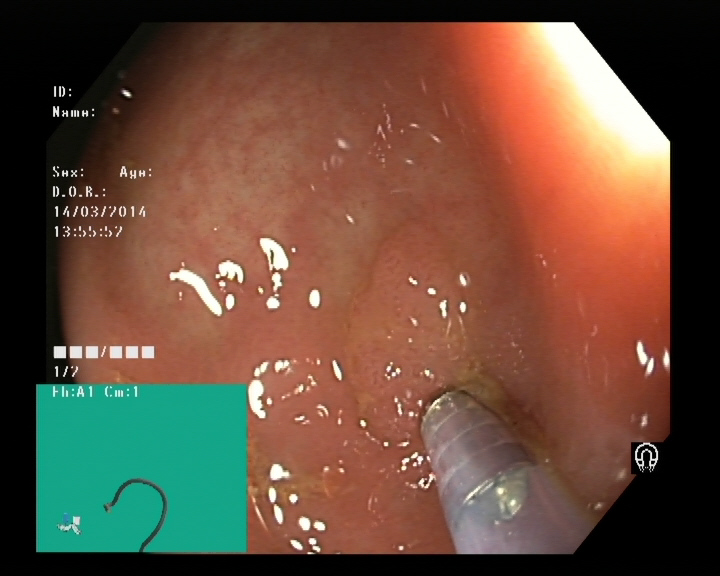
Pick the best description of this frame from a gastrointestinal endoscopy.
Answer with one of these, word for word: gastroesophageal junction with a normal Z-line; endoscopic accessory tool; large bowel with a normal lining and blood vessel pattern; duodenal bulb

endoscopic accessory tool